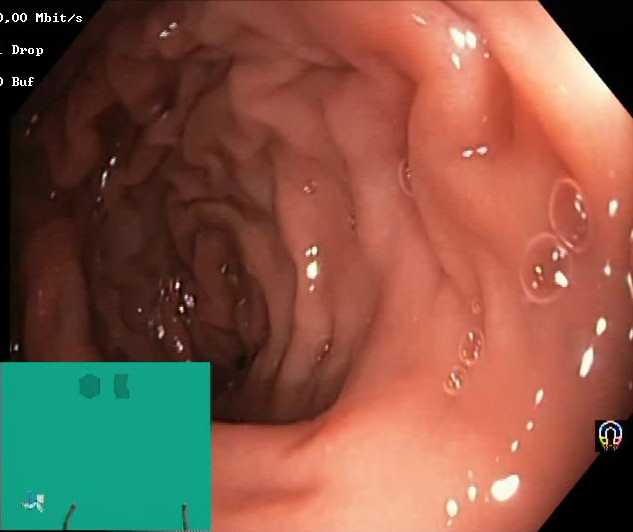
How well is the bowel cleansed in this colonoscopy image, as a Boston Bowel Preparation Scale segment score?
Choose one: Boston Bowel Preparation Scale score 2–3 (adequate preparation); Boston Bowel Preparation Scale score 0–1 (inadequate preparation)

Boston Bowel Preparation Scale score 2–3 (adequate preparation)